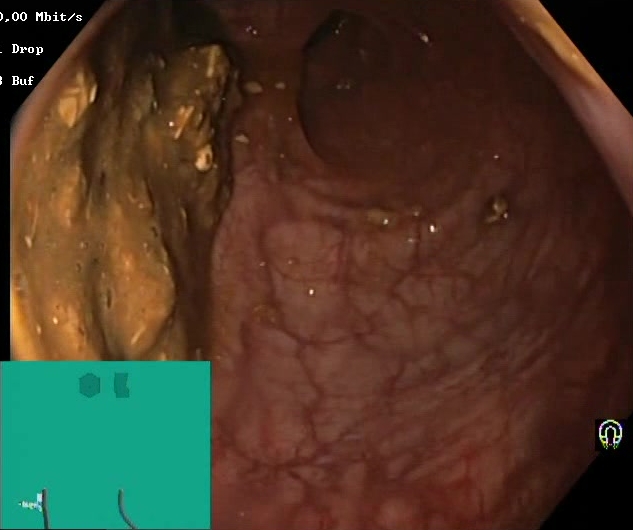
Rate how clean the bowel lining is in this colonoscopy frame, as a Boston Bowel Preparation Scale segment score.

Boston Bowel Preparation Scale score 0–1 (inadequate preparation)